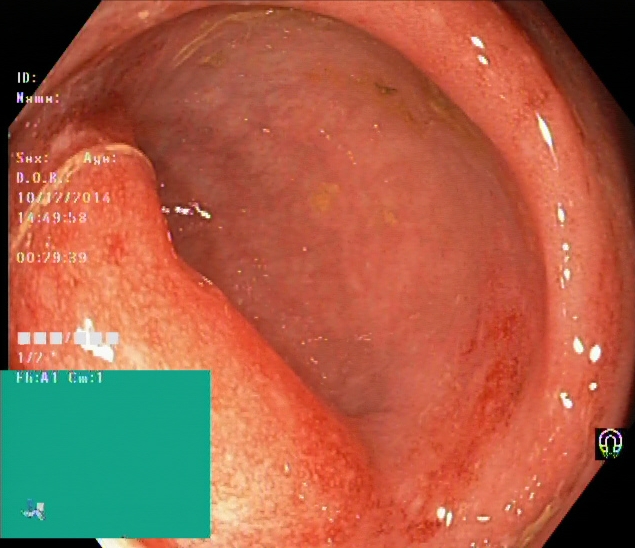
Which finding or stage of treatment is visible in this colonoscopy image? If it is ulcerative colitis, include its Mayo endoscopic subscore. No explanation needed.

ulcerative colitis, Mayo endoscopic subscore 2